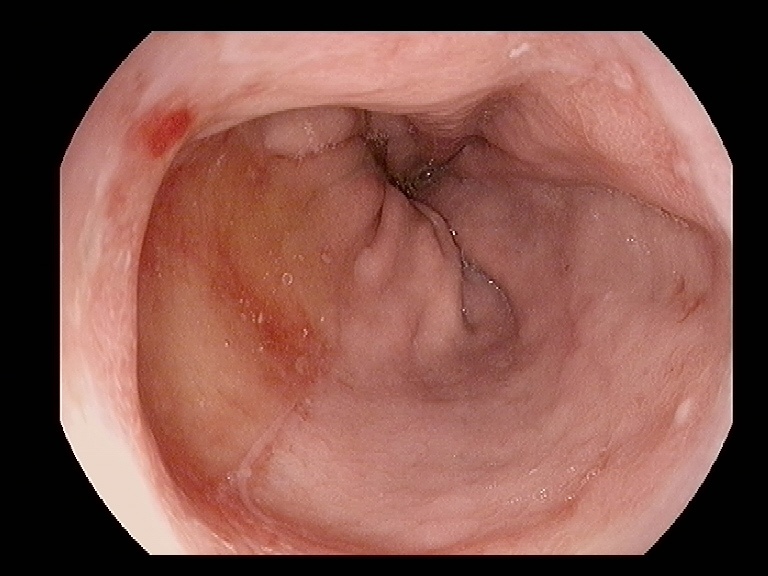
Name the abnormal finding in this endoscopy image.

esophagitis